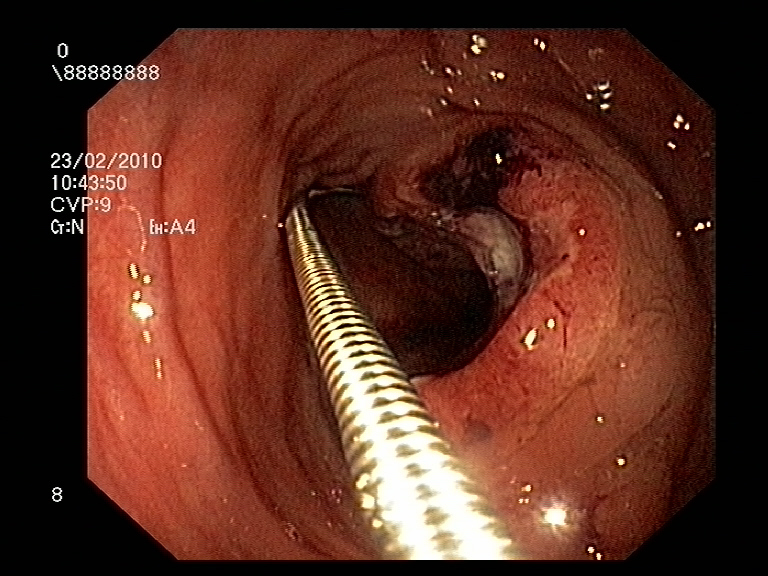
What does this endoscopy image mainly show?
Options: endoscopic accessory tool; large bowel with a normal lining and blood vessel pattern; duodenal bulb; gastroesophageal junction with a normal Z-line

endoscopic accessory tool